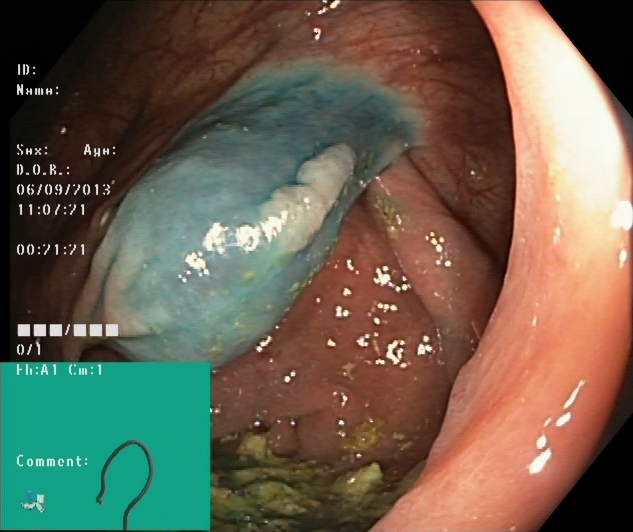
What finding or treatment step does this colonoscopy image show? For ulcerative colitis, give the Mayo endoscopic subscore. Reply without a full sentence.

dyed and lifted polyp (pre-resection)